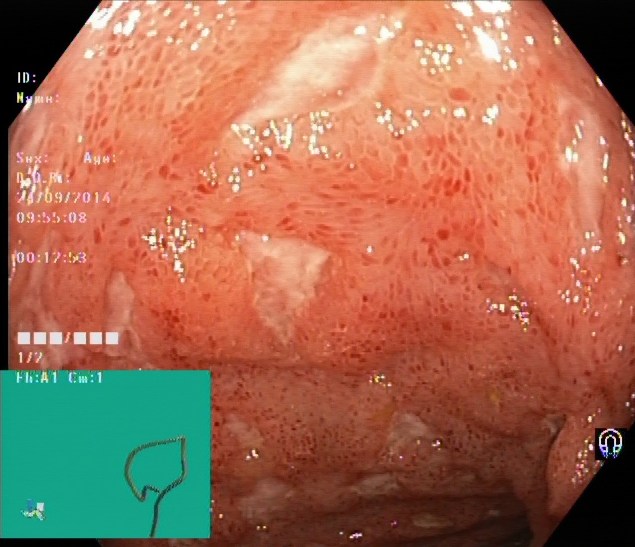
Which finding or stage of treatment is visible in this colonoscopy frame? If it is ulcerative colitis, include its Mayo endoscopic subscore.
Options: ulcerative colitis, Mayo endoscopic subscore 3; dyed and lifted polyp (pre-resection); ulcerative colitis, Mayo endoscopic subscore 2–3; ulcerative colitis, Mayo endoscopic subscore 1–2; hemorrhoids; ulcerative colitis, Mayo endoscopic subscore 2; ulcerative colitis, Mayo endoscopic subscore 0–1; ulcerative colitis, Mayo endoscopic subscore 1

ulcerative colitis, Mayo endoscopic subscore 3